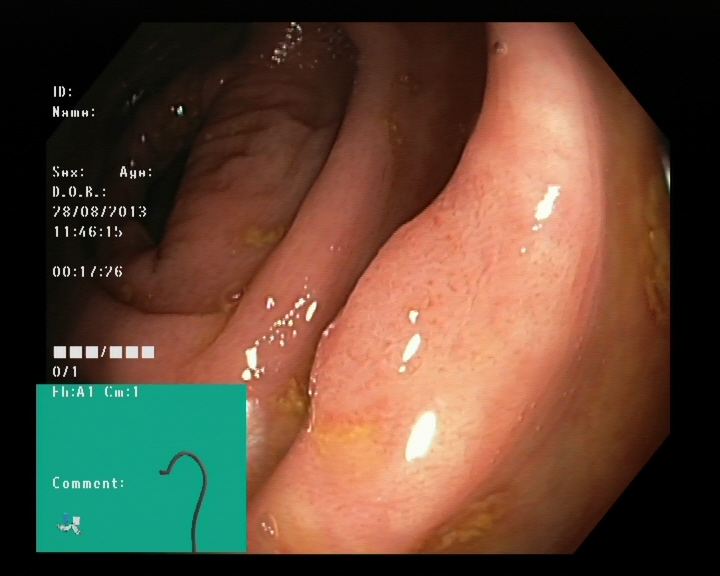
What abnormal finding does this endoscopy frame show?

colon polyp